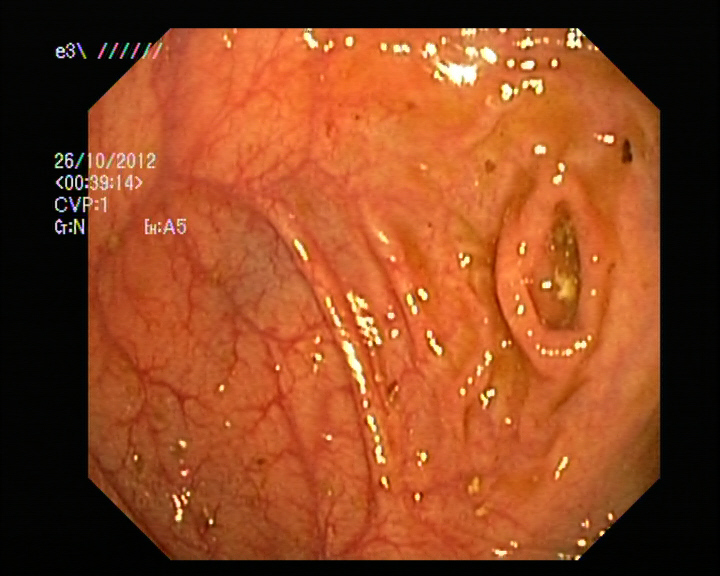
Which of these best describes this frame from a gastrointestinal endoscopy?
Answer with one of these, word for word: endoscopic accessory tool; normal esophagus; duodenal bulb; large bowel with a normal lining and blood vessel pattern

large bowel with a normal lining and blood vessel pattern